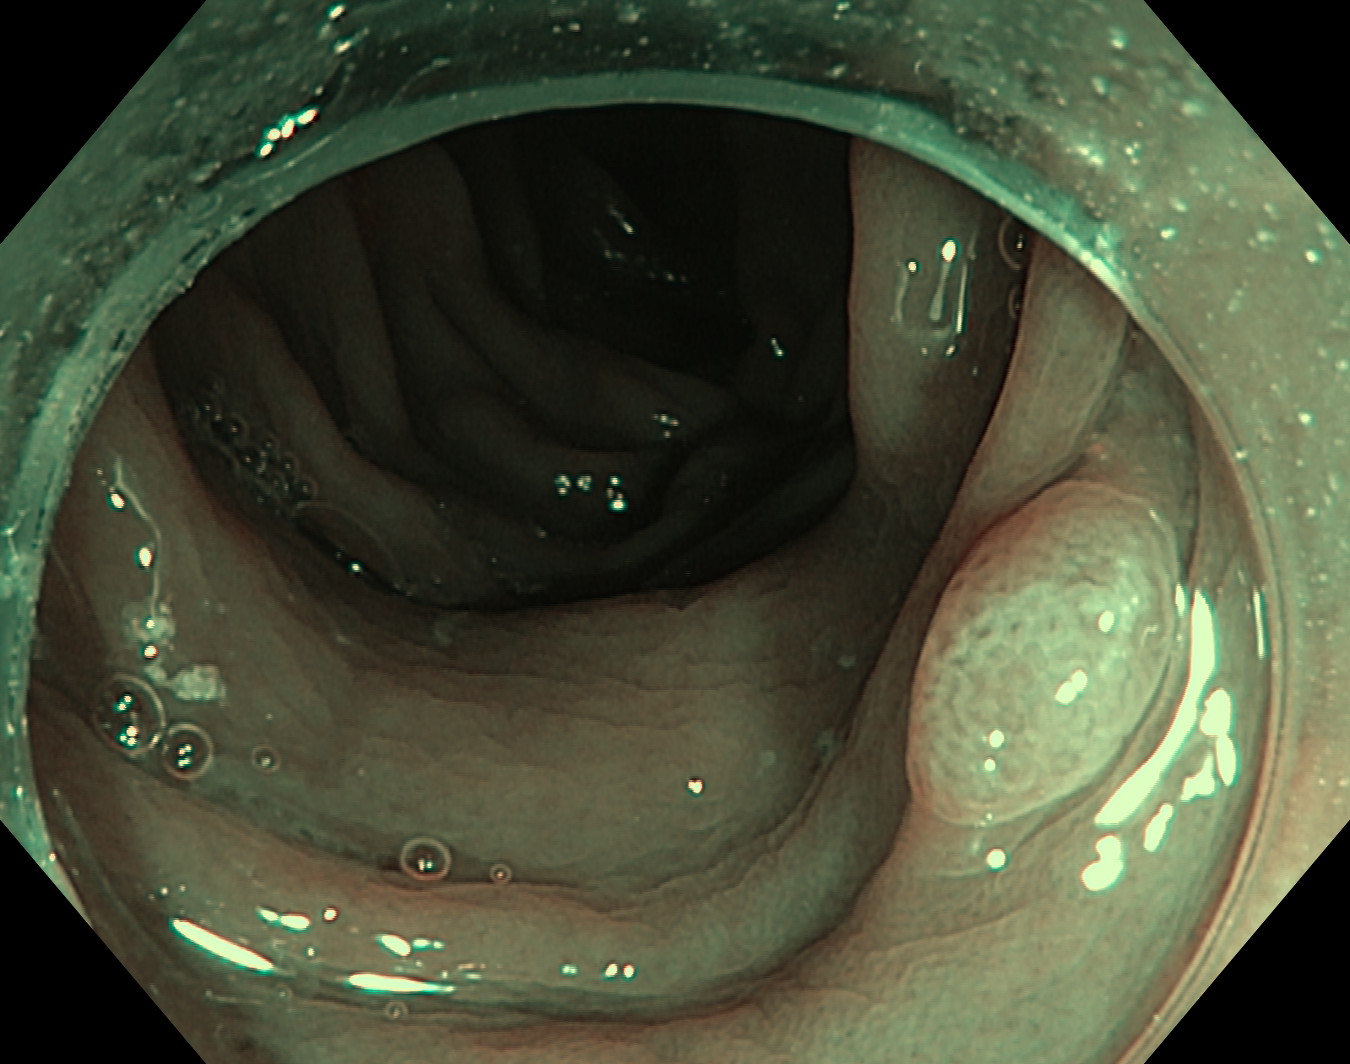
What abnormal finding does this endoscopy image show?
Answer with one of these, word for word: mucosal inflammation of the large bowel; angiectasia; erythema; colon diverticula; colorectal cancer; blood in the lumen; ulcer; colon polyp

colon polyp